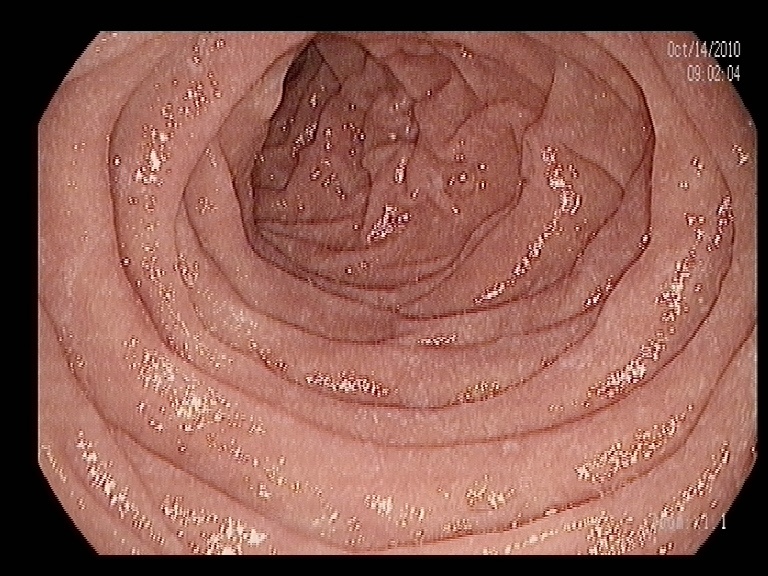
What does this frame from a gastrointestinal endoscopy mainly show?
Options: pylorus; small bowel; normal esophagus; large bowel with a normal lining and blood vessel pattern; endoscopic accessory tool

small bowel